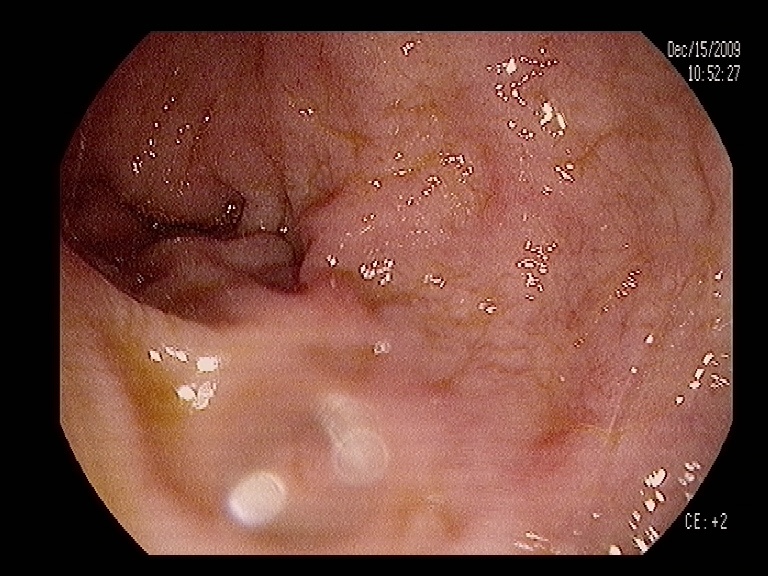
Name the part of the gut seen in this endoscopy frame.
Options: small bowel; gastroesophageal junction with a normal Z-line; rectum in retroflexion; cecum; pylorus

small bowel